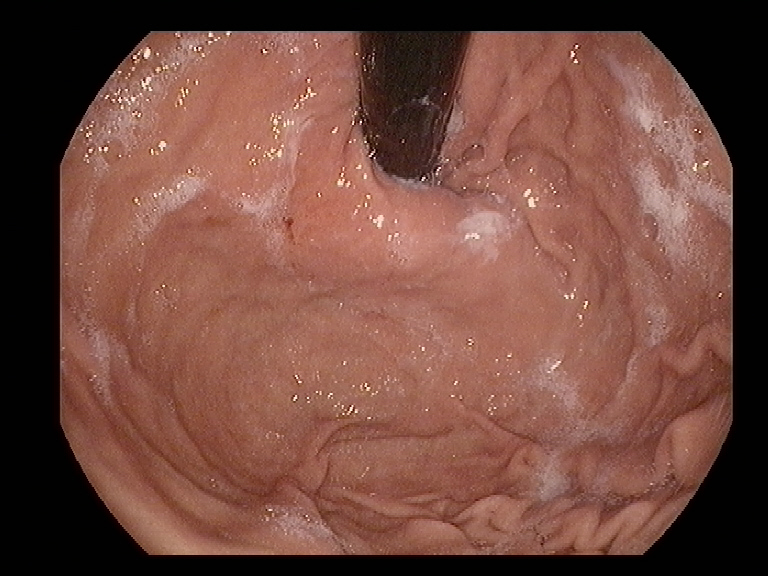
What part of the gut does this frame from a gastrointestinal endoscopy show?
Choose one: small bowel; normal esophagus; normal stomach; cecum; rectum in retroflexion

normal stomach